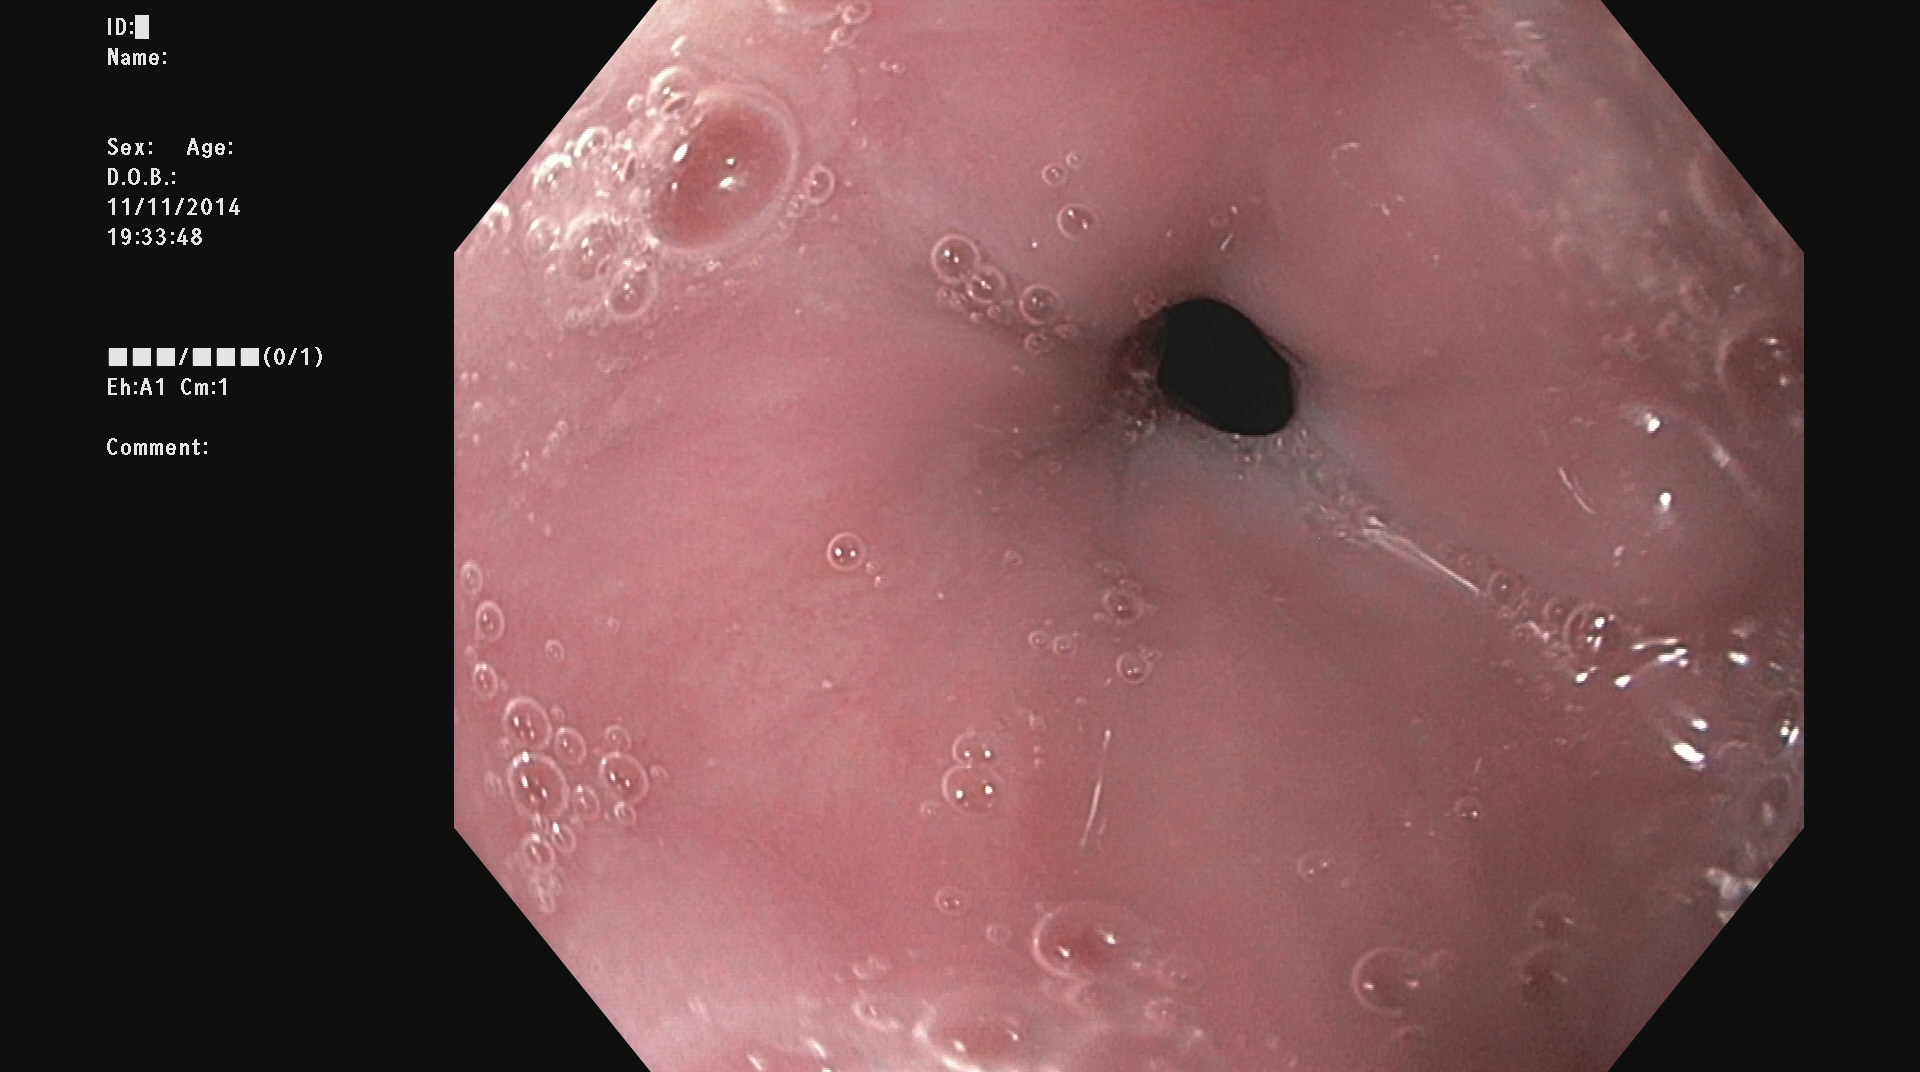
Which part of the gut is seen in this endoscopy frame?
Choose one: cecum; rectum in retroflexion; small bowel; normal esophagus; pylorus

normal esophagus